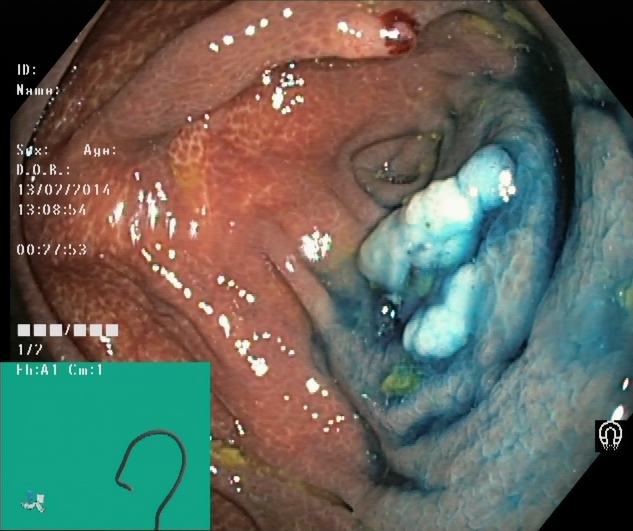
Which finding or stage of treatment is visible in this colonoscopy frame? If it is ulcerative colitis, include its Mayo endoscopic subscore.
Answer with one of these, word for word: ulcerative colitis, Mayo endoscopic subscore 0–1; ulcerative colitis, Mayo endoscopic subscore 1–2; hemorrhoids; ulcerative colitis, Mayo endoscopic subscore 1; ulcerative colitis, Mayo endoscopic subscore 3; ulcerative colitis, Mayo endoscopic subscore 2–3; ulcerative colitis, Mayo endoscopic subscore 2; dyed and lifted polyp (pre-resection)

dyed and lifted polyp (pre-resection)